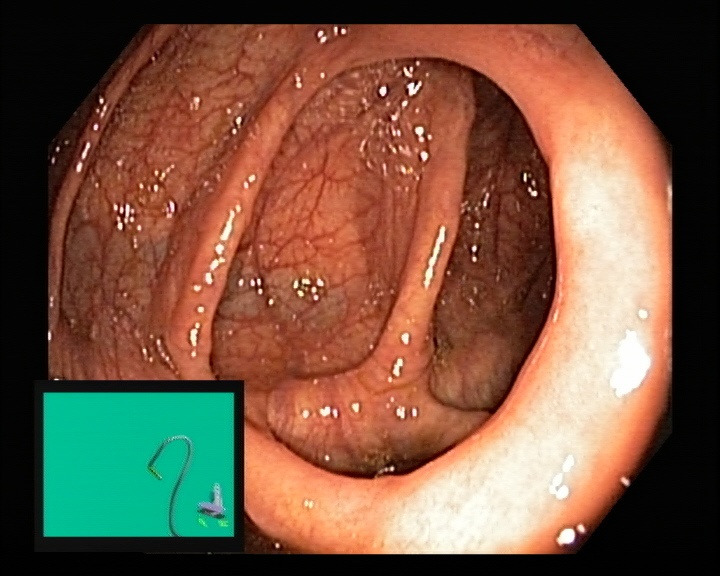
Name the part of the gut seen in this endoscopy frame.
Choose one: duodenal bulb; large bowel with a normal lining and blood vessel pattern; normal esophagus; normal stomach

large bowel with a normal lining and blood vessel pattern